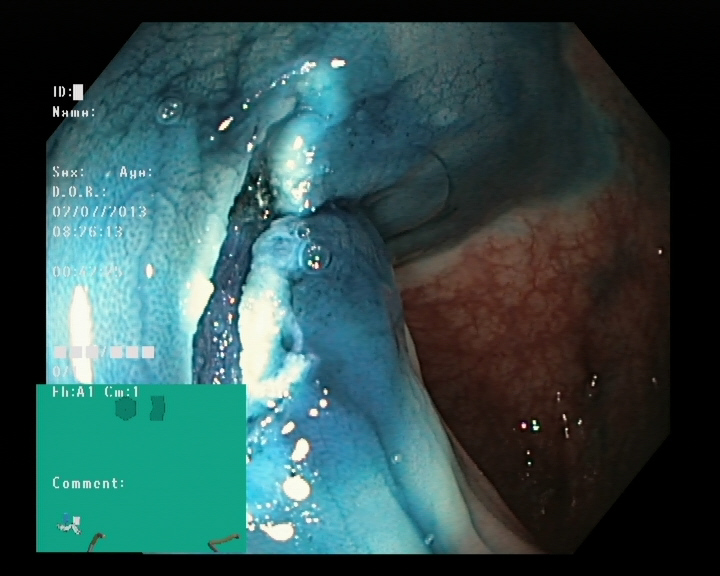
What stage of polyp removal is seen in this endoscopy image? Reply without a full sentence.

dyed resection margin (post-polypectomy)